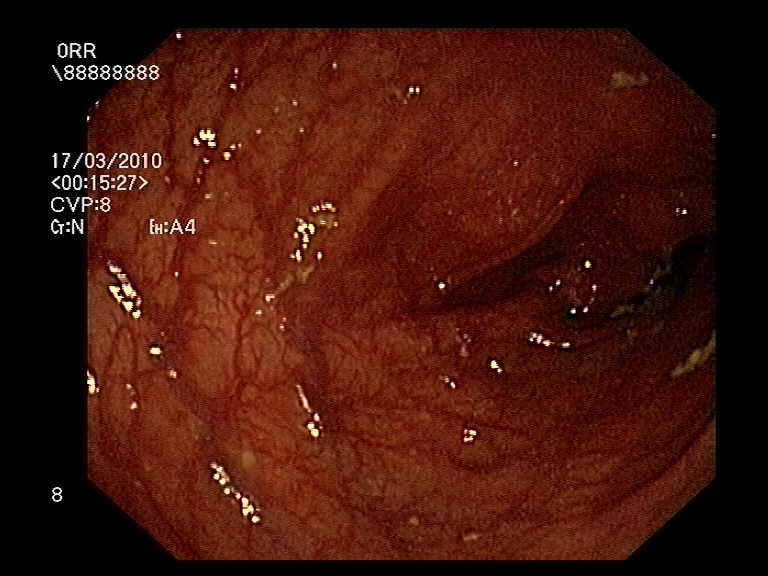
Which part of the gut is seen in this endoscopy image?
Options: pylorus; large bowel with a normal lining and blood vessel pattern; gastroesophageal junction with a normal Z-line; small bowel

large bowel with a normal lining and blood vessel pattern